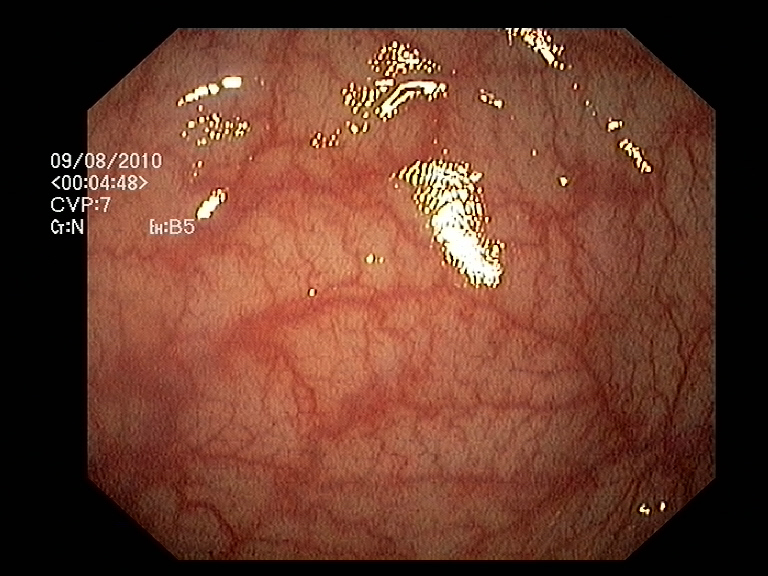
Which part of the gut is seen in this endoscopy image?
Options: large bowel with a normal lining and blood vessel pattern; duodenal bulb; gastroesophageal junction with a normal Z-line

large bowel with a normal lining and blood vessel pattern